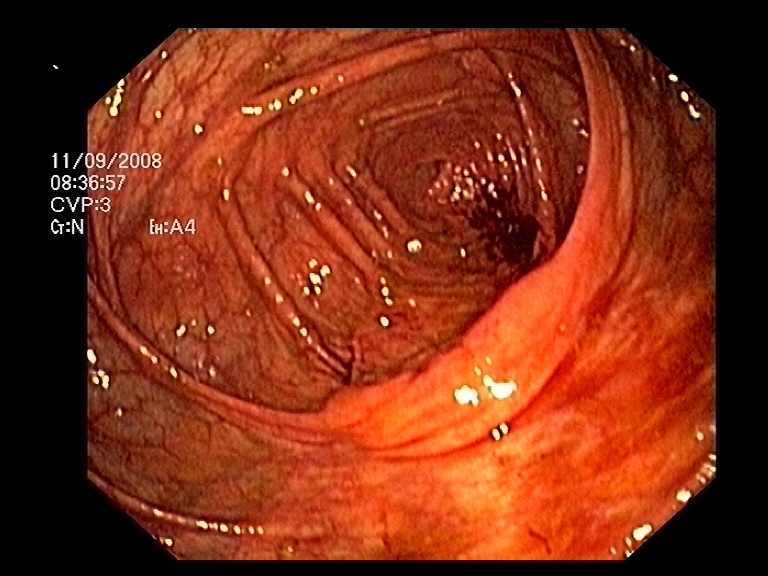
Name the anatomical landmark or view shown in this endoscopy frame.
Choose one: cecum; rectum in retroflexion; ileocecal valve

ileocecal valve